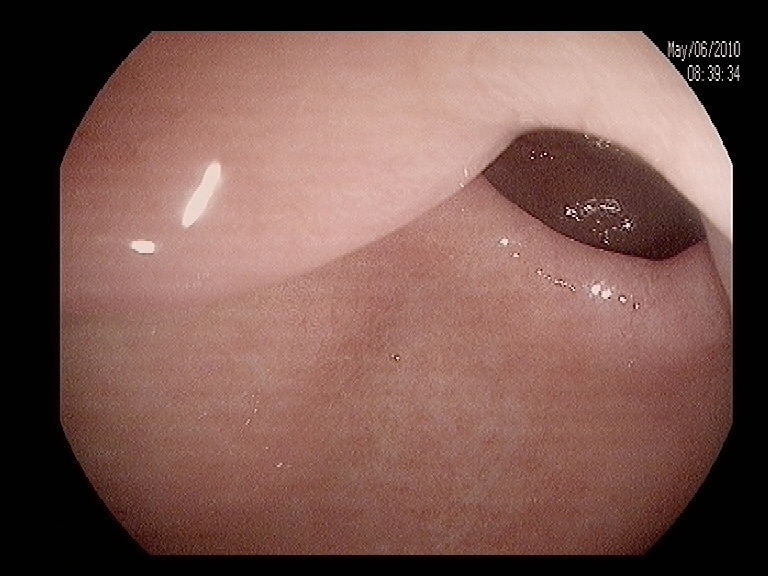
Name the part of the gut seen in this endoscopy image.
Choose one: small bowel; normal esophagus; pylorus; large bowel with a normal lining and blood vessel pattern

pylorus